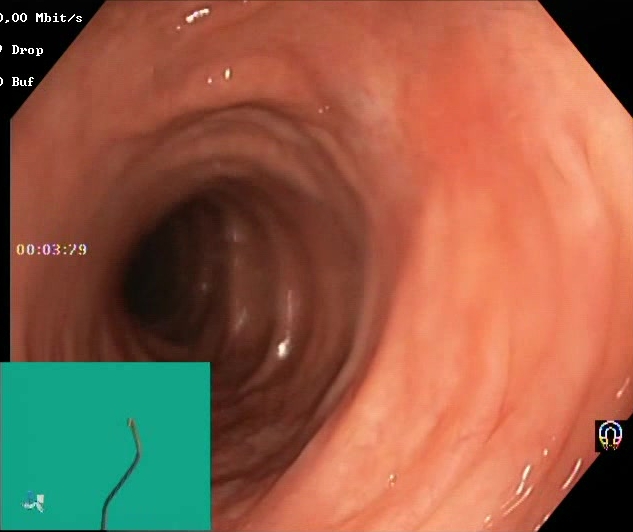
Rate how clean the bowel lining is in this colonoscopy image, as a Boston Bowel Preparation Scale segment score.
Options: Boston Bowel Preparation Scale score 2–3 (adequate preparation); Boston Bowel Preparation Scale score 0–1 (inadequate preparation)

Boston Bowel Preparation Scale score 2–3 (adequate preparation)